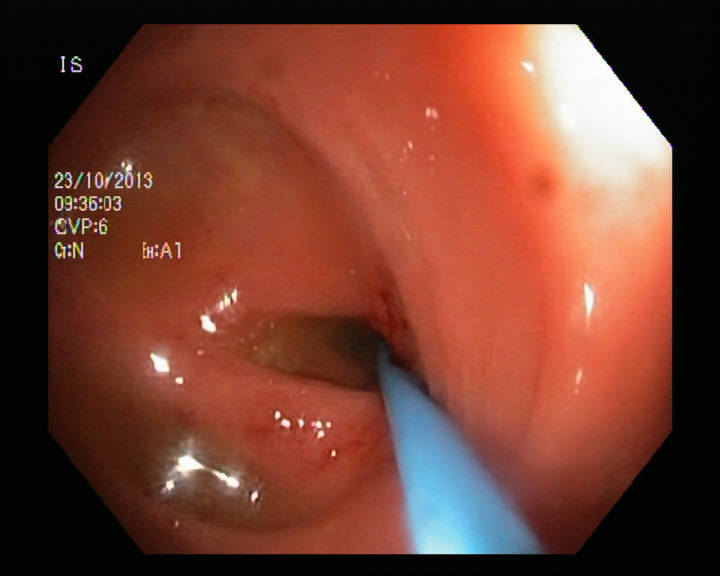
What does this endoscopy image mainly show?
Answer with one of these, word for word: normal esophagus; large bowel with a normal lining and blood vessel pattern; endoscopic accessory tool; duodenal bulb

endoscopic accessory tool